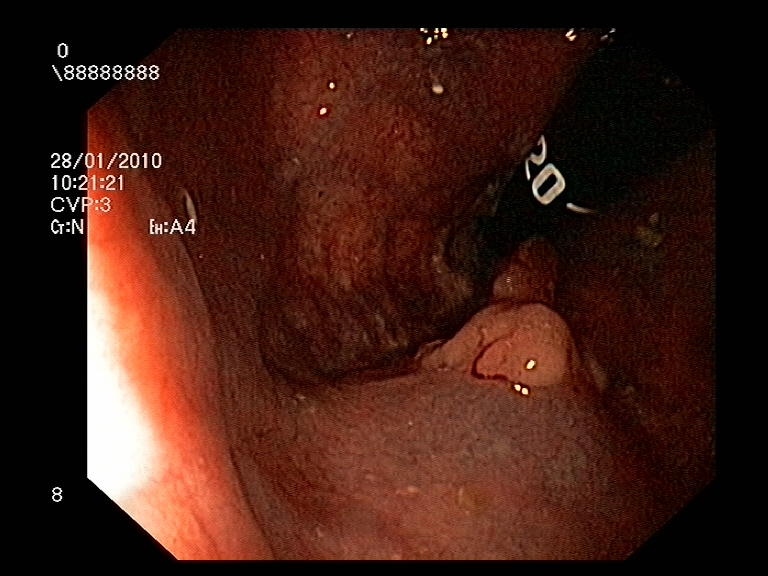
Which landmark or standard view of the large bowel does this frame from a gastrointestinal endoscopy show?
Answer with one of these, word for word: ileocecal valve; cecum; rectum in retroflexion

rectum in retroflexion